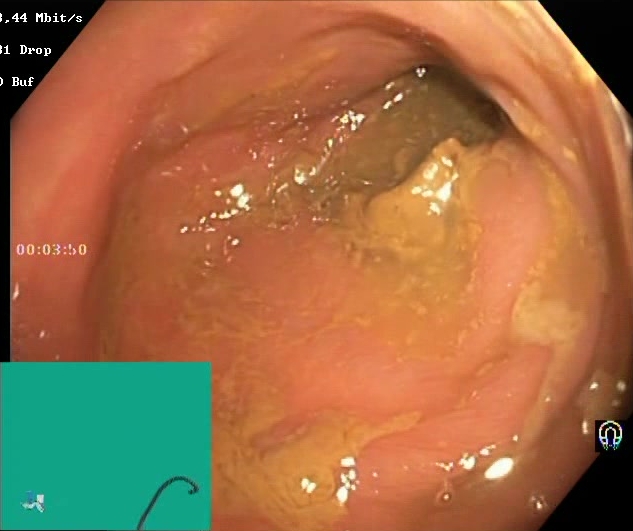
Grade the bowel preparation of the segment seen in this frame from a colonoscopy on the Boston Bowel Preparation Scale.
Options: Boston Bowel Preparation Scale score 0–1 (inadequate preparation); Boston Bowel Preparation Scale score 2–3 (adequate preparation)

Boston Bowel Preparation Scale score 0–1 (inadequate preparation)